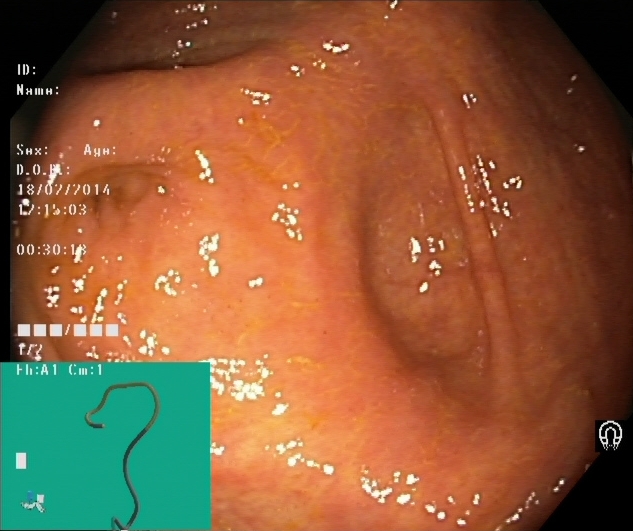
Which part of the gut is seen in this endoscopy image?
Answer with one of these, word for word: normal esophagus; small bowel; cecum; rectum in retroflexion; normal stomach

cecum